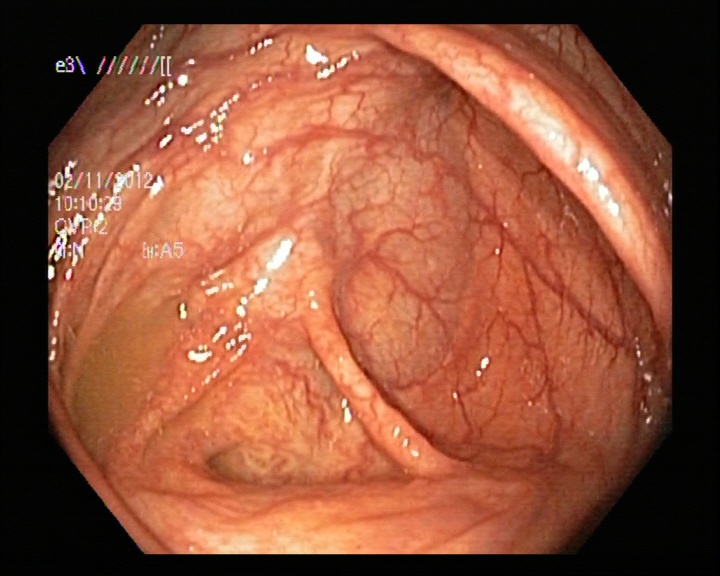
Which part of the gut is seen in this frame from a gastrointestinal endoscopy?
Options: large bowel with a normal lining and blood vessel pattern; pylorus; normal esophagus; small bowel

large bowel with a normal lining and blood vessel pattern